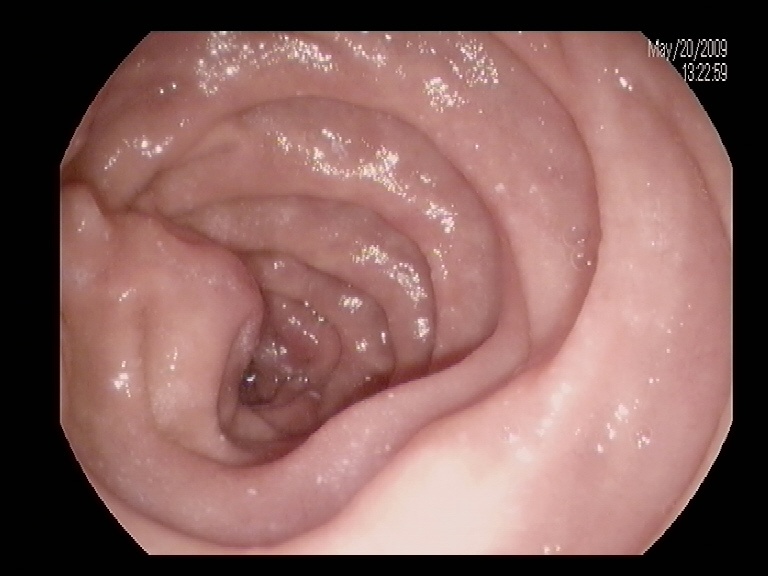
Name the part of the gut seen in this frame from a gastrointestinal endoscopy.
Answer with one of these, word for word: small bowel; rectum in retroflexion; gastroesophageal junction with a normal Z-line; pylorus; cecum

small bowel